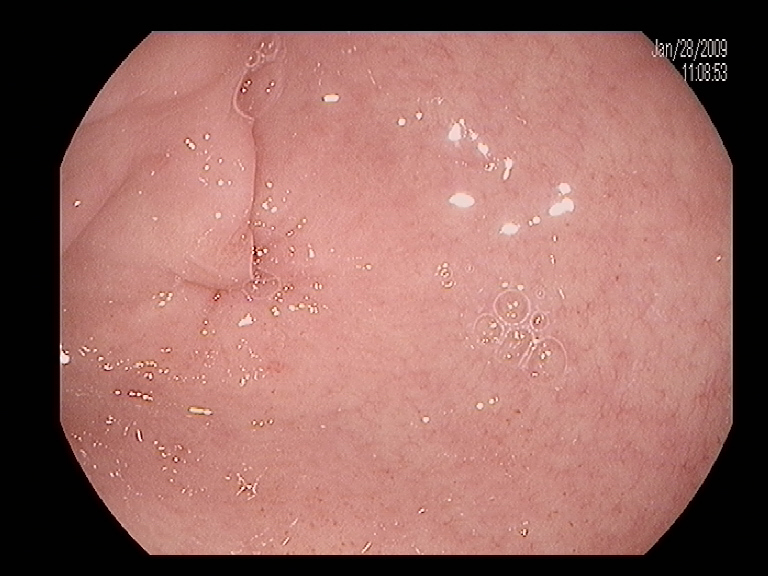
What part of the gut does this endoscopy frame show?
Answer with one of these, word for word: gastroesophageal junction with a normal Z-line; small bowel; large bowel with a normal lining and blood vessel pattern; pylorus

pylorus